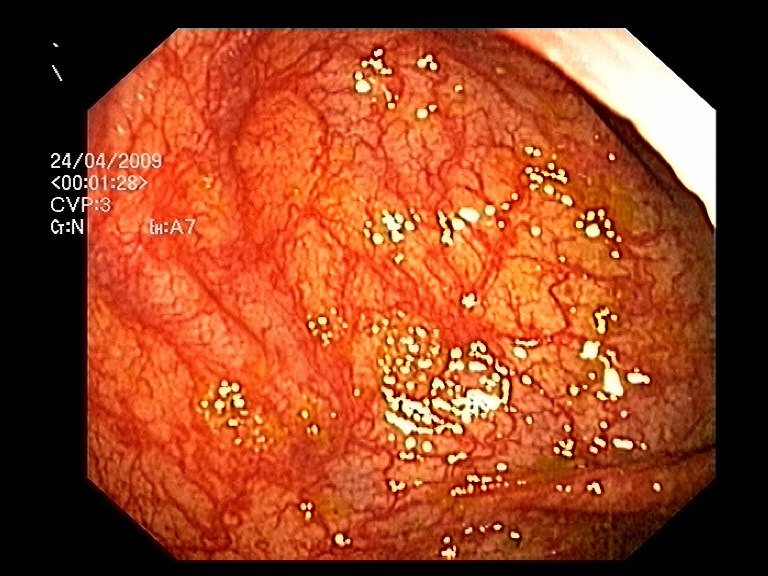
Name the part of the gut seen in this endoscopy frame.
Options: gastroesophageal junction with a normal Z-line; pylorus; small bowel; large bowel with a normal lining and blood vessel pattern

large bowel with a normal lining and blood vessel pattern